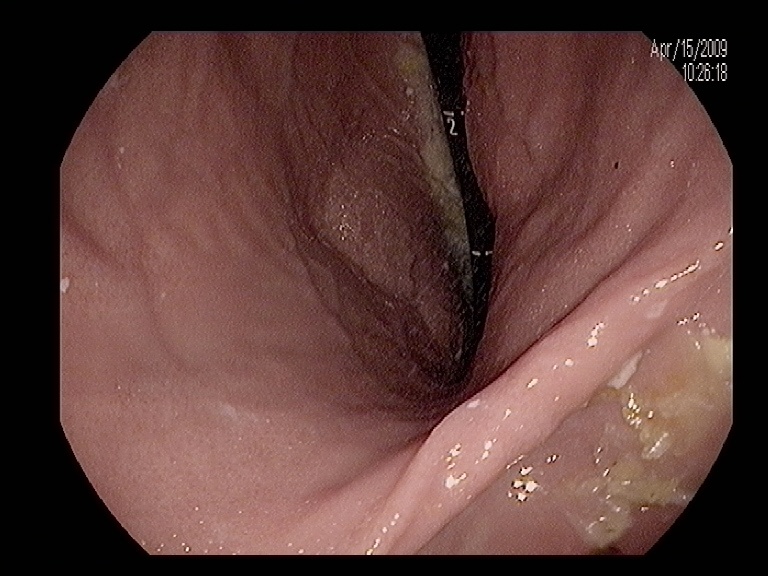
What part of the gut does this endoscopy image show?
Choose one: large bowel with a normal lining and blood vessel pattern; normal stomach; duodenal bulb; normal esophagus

normal stomach